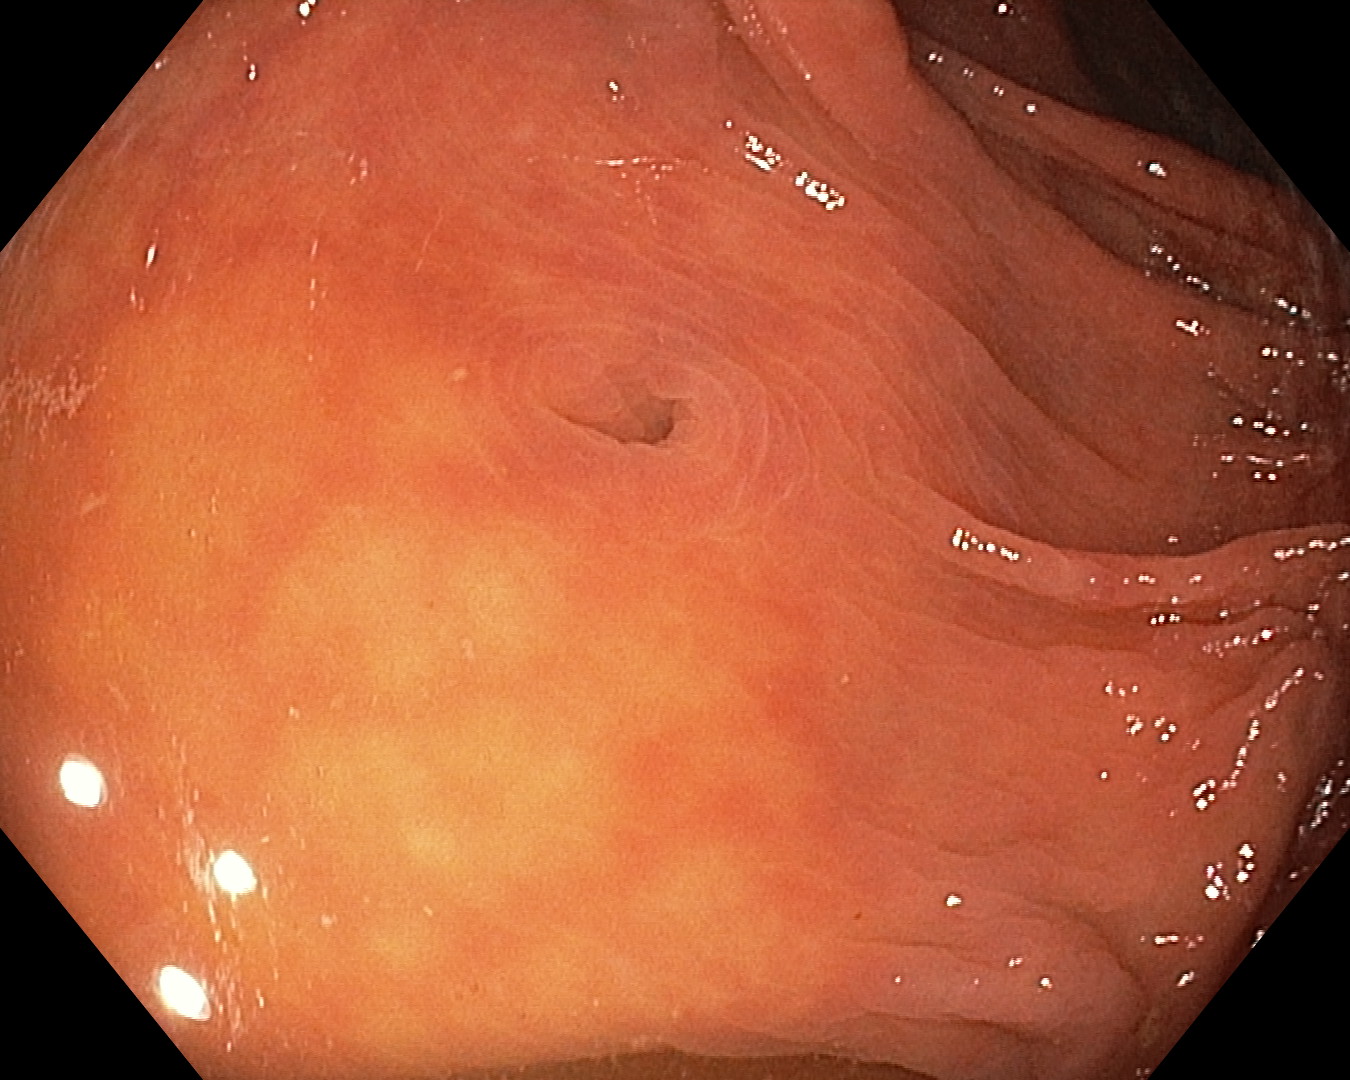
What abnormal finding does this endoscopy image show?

colon diverticula